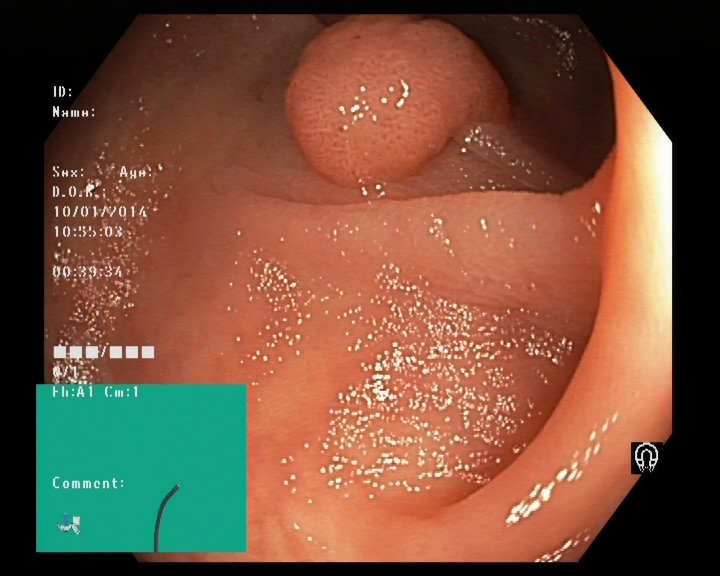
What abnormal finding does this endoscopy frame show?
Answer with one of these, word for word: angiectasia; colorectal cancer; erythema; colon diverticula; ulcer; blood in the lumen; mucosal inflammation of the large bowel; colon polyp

colon polyp